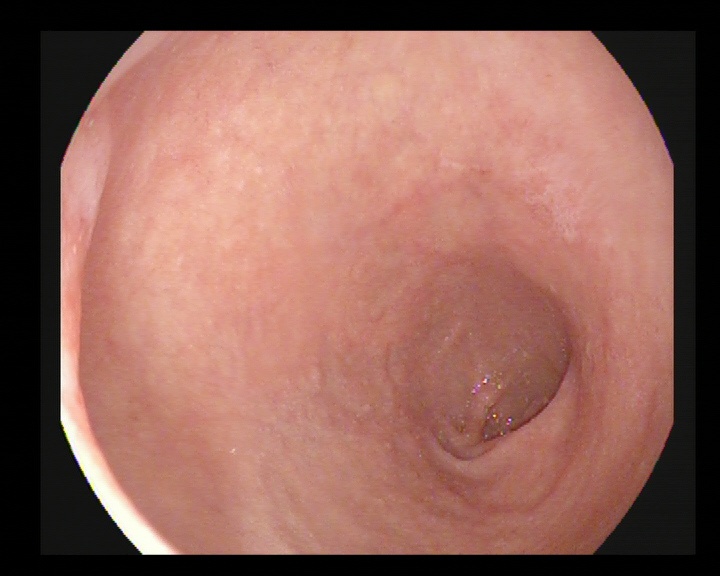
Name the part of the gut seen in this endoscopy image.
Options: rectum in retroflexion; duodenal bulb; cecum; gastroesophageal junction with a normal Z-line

duodenal bulb